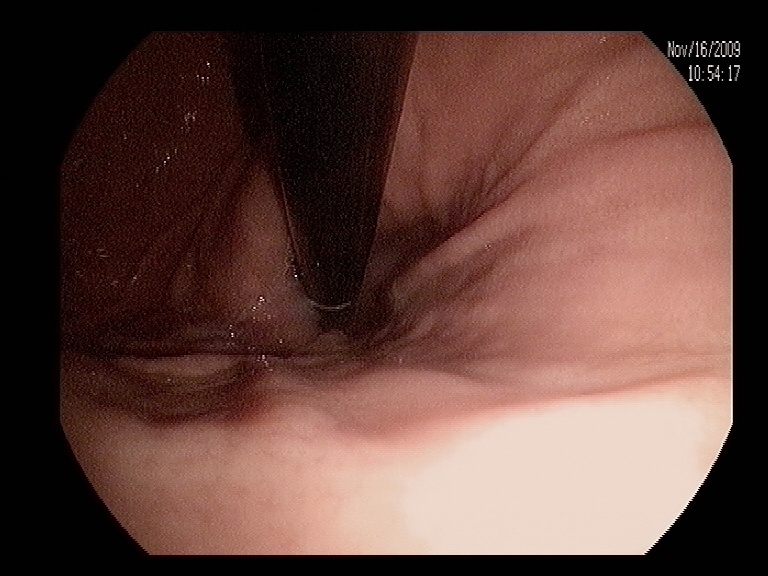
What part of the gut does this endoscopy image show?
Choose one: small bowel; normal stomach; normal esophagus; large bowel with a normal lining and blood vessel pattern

normal stomach